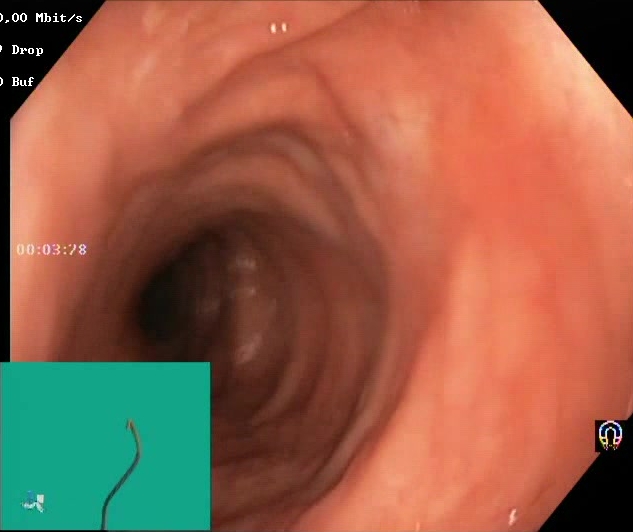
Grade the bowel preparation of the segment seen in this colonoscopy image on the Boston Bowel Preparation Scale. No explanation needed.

Boston Bowel Preparation Scale score 2–3 (adequate preparation)